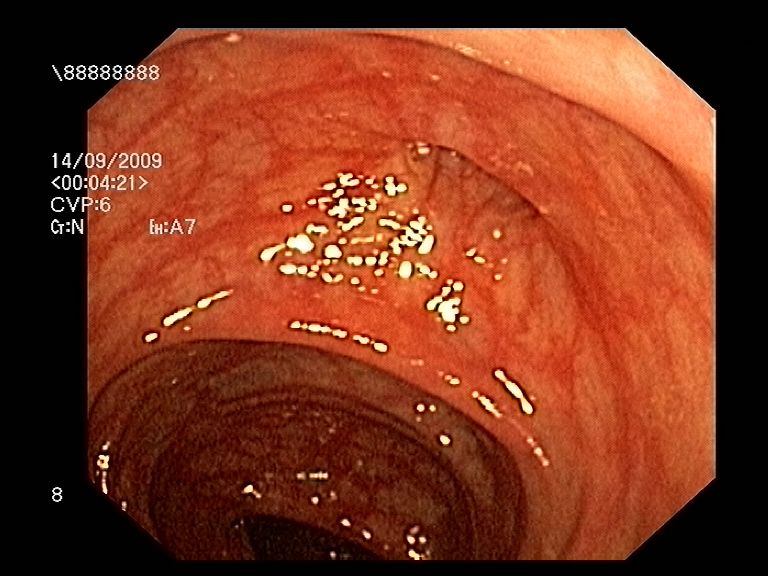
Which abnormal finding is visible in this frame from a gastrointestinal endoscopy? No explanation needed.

colon diverticula